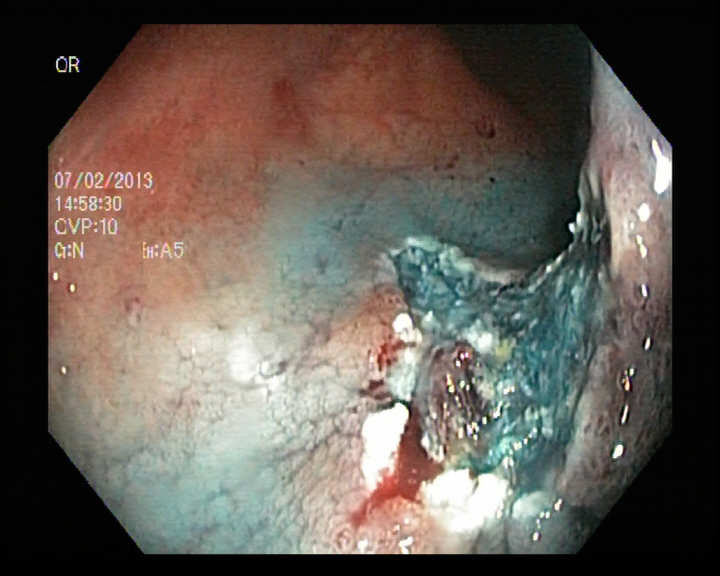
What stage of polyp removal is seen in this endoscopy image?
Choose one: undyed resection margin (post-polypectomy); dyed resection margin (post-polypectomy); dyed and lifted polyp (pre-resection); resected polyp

dyed resection margin (post-polypectomy)